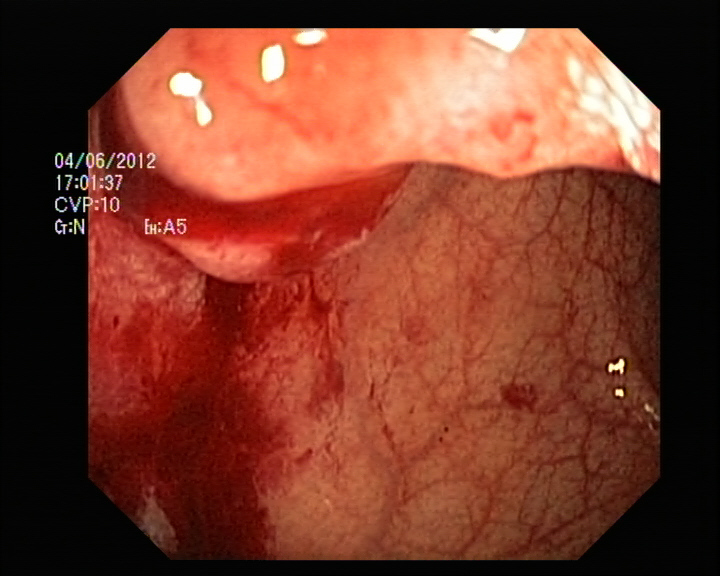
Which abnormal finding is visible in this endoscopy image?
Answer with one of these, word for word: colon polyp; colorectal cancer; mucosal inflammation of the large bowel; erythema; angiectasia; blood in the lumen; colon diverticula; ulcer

blood in the lumen